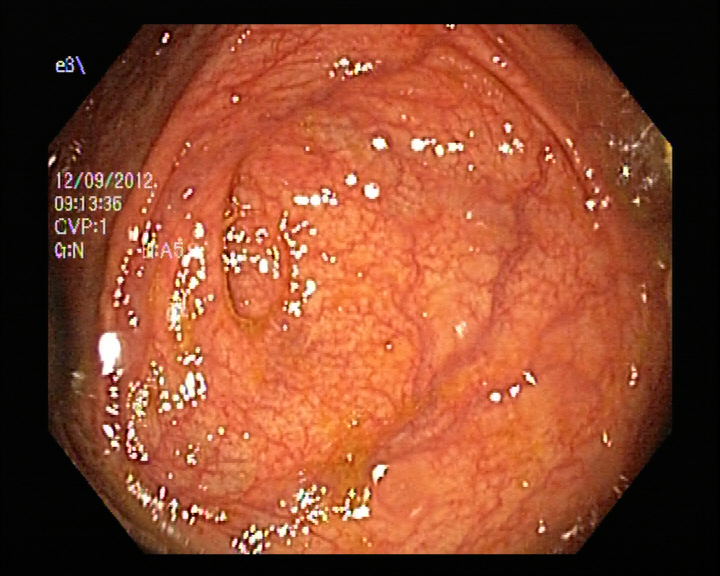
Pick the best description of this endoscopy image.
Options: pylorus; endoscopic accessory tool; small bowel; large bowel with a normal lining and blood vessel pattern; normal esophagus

large bowel with a normal lining and blood vessel pattern